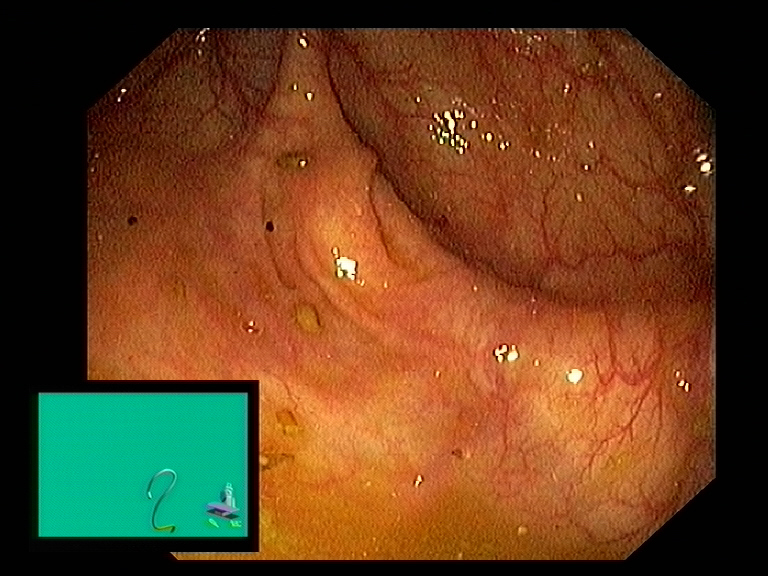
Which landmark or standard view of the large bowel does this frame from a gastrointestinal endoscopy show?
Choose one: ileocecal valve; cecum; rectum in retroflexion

cecum